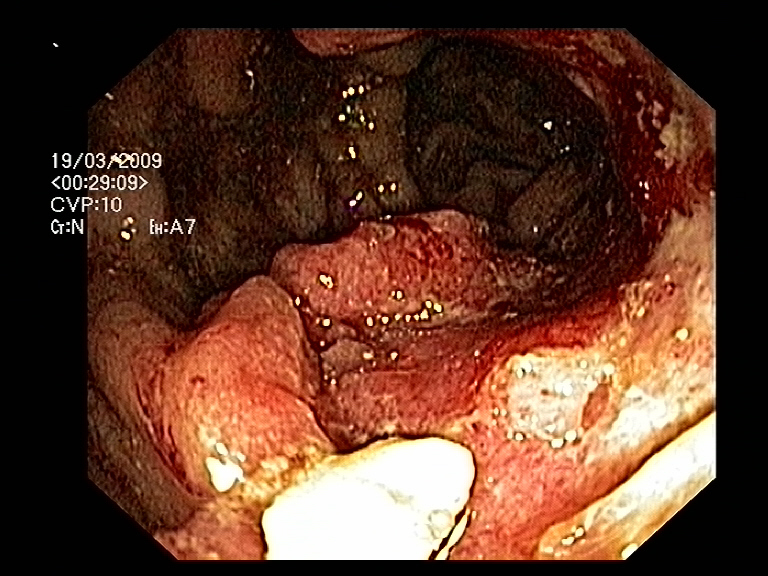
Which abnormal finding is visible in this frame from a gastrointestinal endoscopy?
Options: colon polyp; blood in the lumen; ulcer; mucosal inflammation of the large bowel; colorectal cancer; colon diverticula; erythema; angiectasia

colorectal cancer